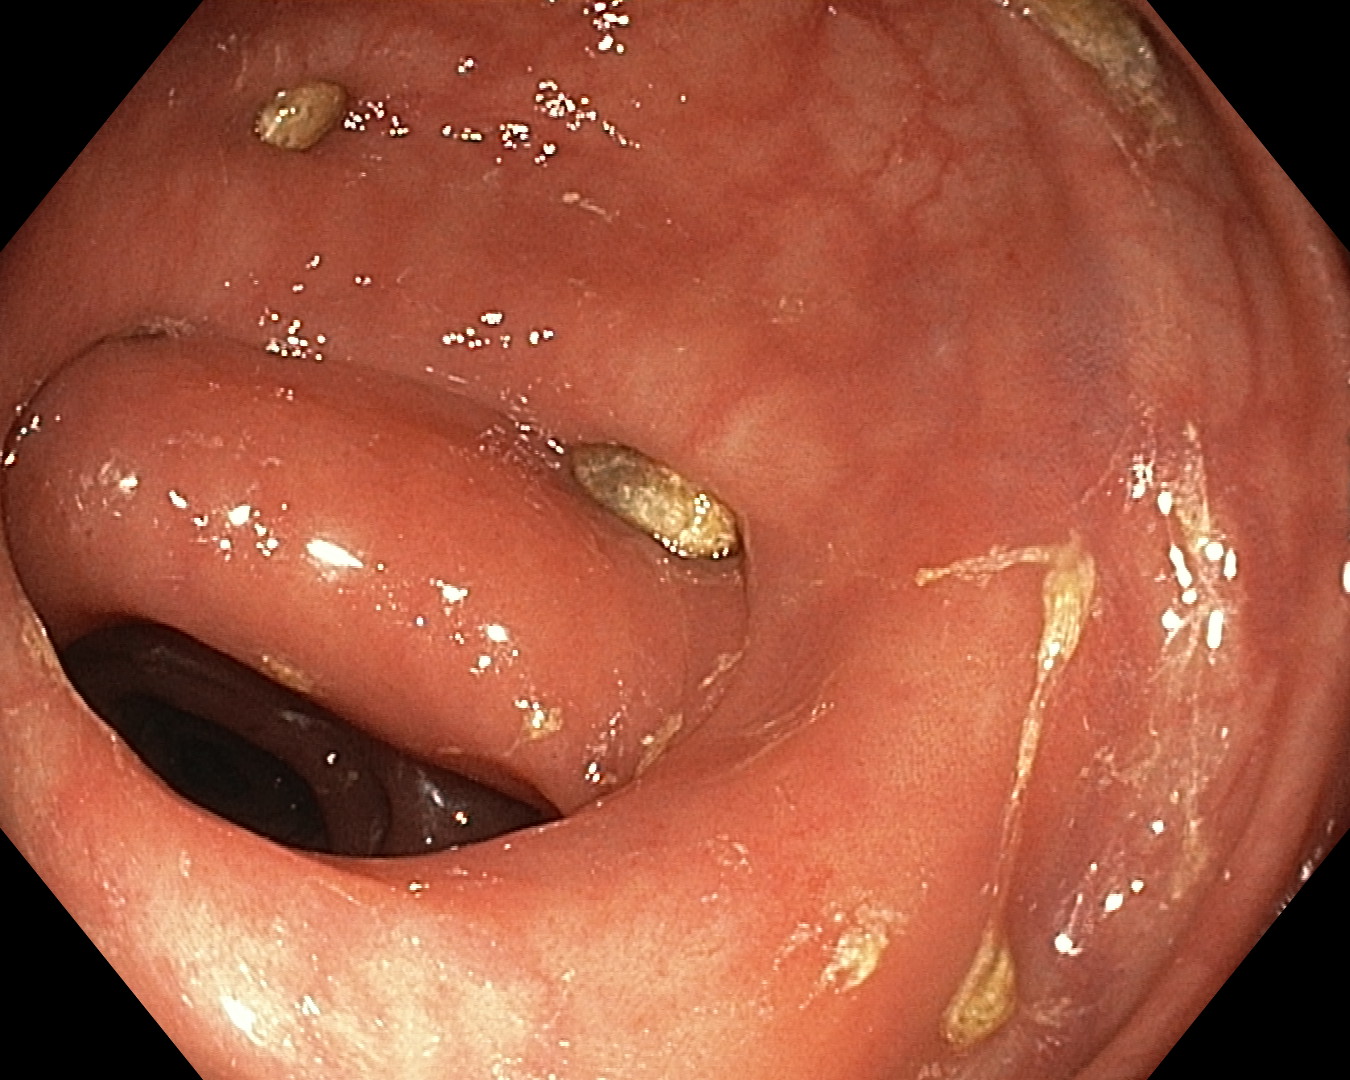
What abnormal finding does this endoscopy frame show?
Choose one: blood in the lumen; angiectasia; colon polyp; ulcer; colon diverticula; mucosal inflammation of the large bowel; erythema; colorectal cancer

colon diverticula